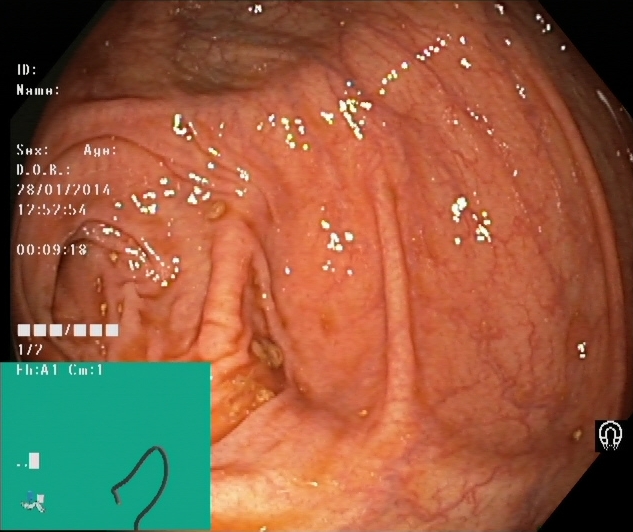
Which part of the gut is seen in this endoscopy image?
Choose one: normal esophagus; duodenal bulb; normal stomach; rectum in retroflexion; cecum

cecum